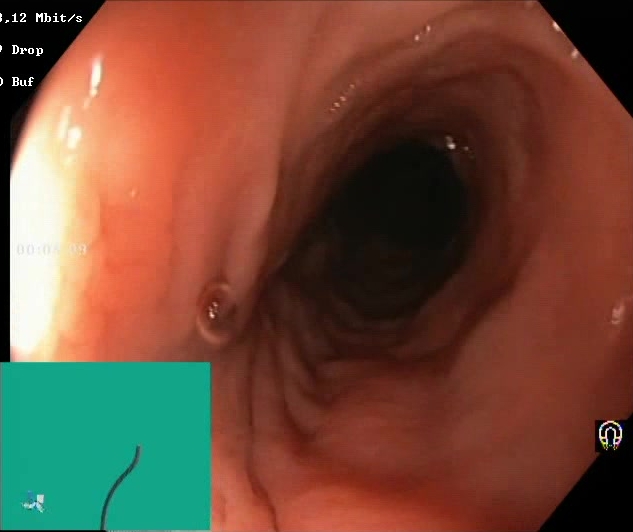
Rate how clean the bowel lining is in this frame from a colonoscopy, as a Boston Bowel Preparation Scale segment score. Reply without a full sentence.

Boston Bowel Preparation Scale score 2–3 (adequate preparation)